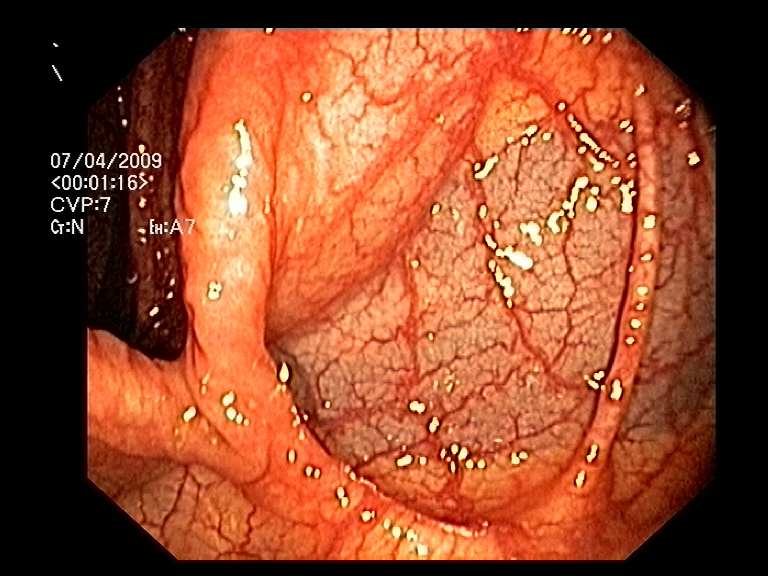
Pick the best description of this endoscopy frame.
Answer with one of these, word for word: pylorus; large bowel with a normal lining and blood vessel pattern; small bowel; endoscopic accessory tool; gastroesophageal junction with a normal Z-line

large bowel with a normal lining and blood vessel pattern